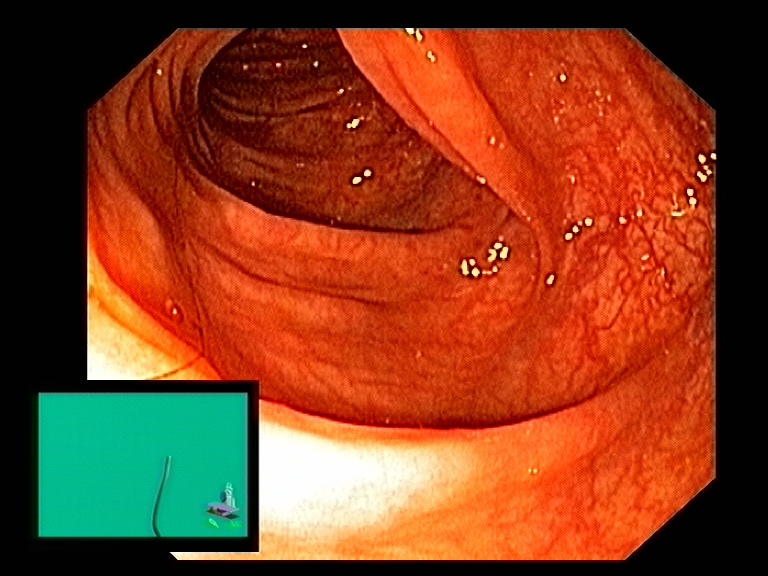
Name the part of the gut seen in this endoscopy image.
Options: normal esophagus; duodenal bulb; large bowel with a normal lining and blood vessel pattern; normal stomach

large bowel with a normal lining and blood vessel pattern